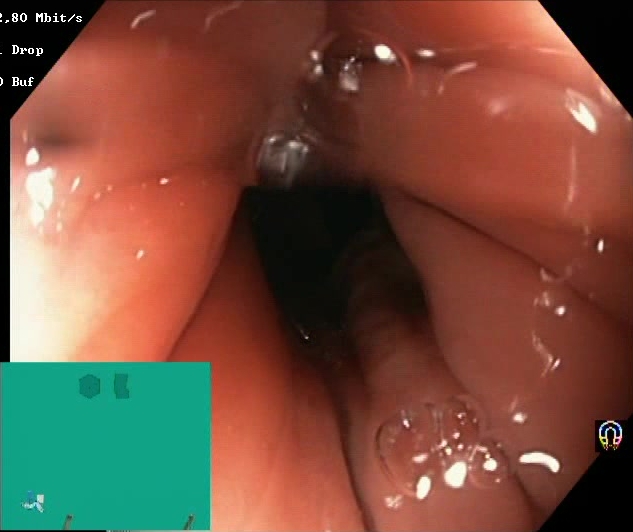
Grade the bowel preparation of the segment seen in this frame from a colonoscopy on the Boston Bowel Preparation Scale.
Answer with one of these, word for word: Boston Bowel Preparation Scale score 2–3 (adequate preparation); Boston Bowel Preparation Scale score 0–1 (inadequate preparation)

Boston Bowel Preparation Scale score 2–3 (adequate preparation)